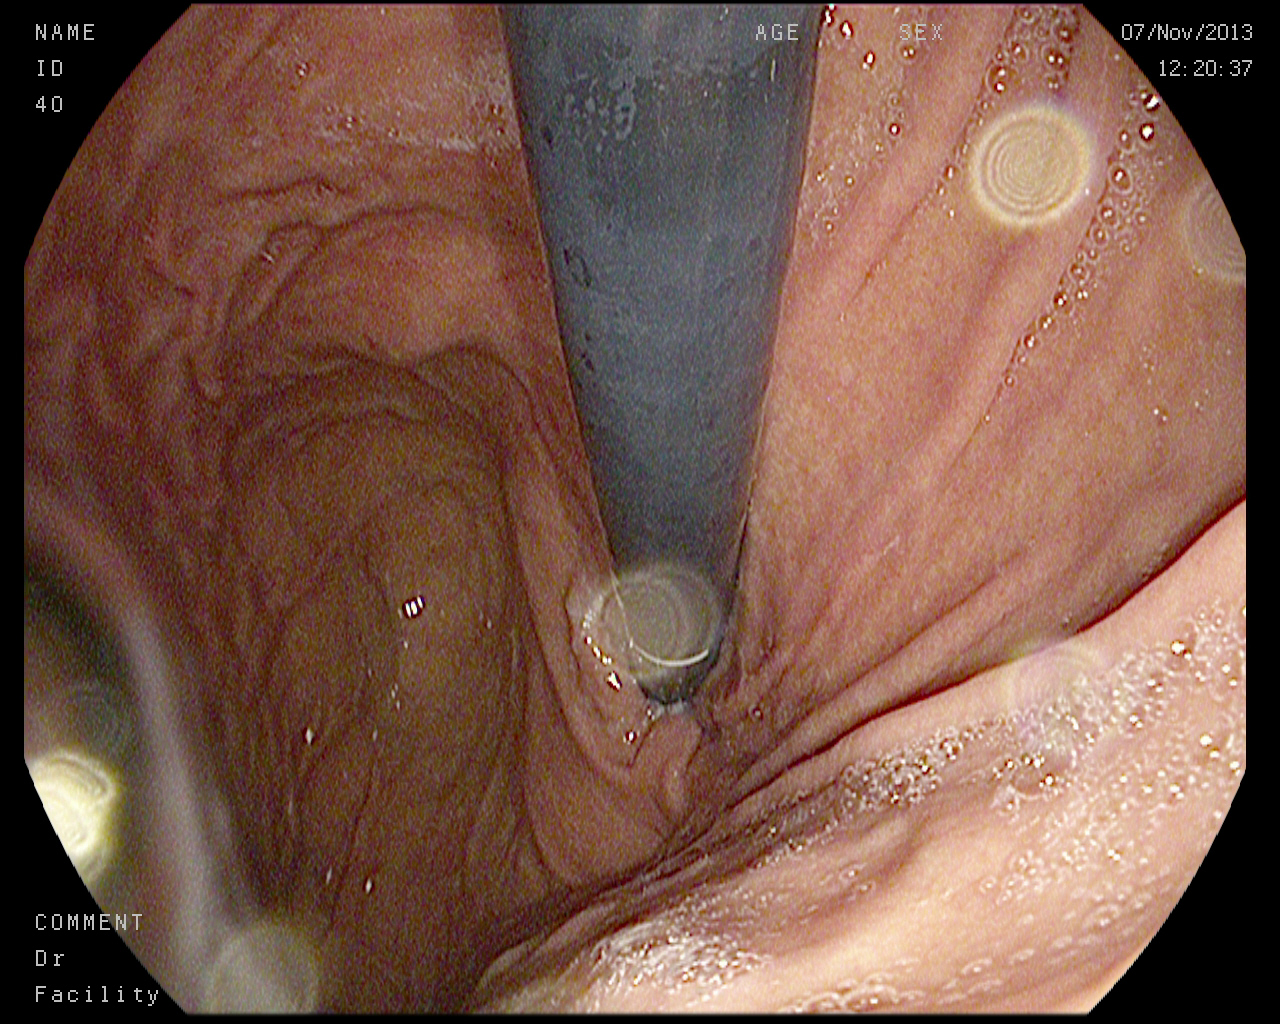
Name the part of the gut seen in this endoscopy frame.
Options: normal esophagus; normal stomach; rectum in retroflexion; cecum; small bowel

normal stomach